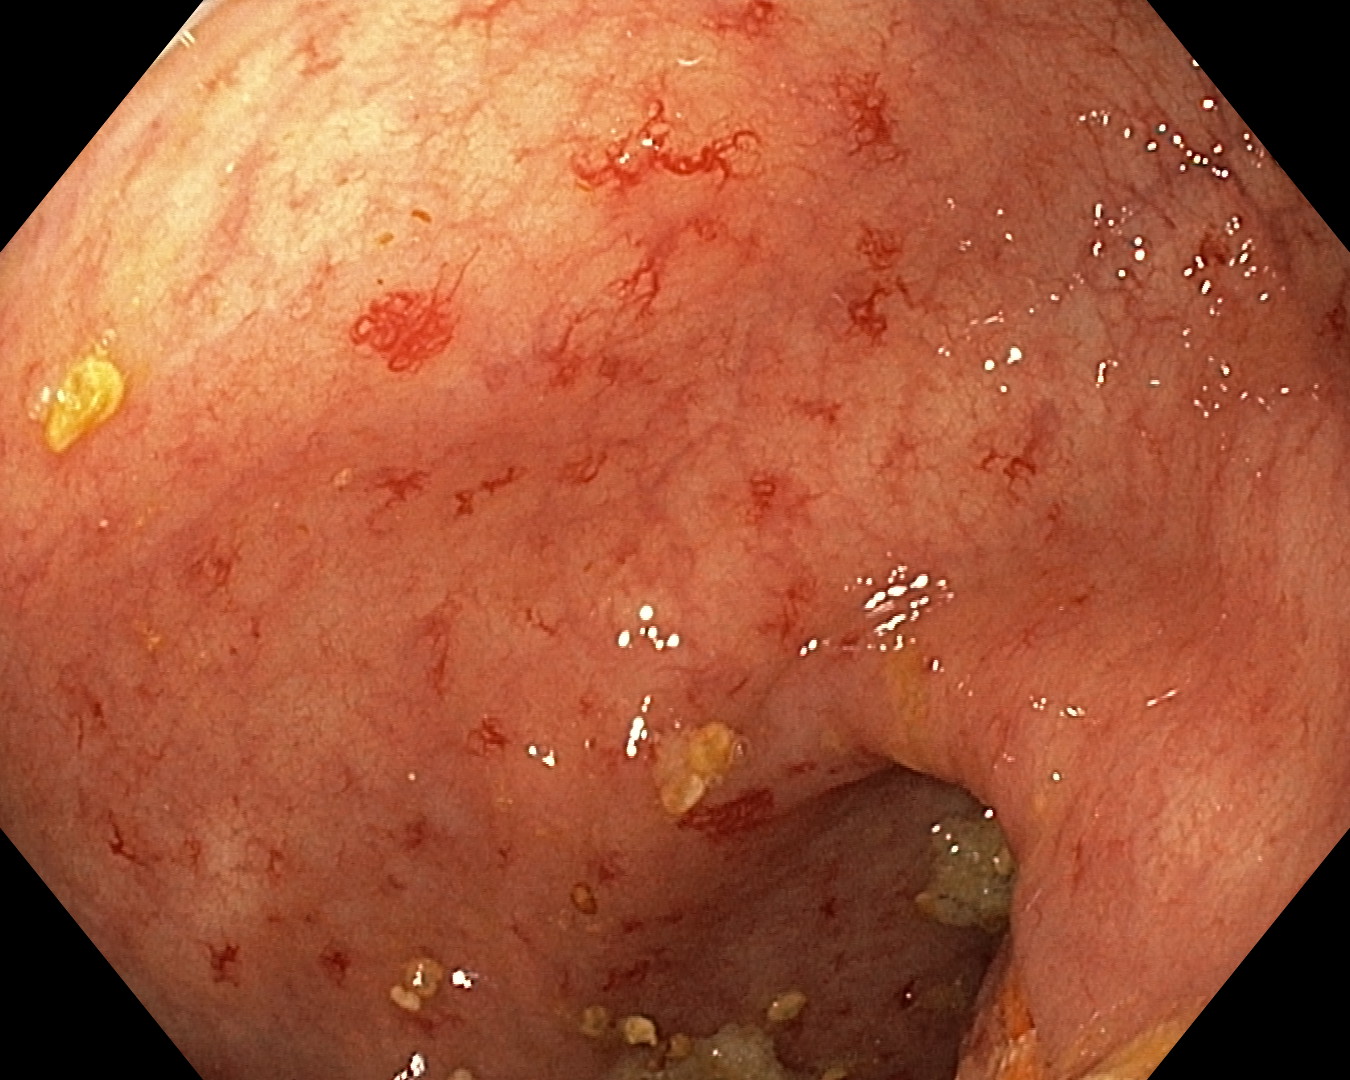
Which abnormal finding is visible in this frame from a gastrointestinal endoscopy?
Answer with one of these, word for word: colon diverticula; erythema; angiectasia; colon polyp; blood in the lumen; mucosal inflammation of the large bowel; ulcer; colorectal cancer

angiectasia